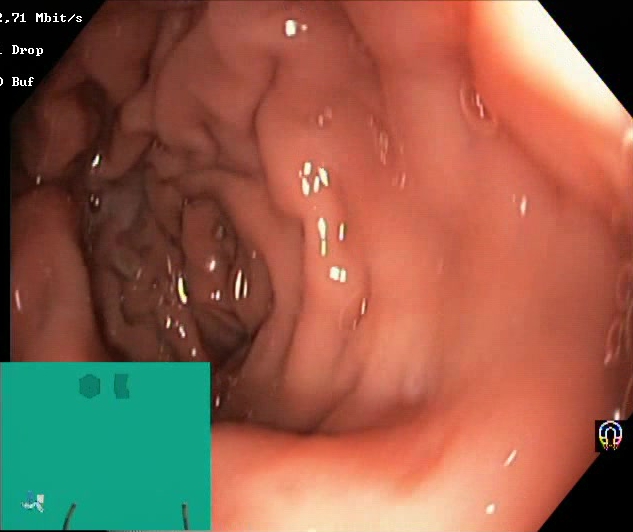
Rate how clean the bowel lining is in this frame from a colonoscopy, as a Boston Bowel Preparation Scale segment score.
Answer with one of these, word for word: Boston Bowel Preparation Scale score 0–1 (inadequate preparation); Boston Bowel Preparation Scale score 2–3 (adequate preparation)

Boston Bowel Preparation Scale score 2–3 (adequate preparation)